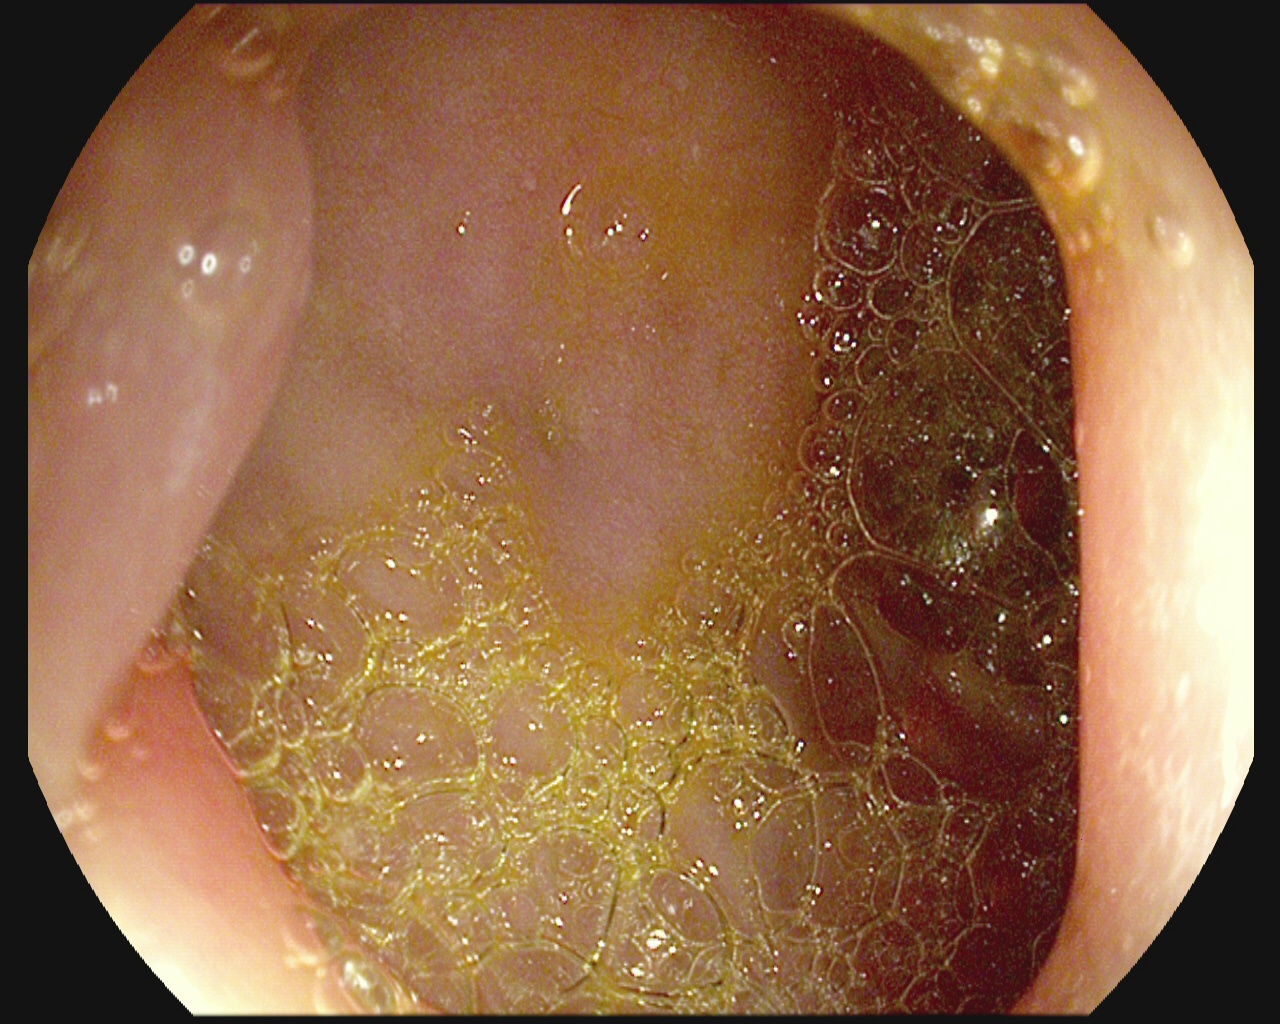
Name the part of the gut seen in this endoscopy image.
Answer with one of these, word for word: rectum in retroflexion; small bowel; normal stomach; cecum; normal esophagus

small bowel